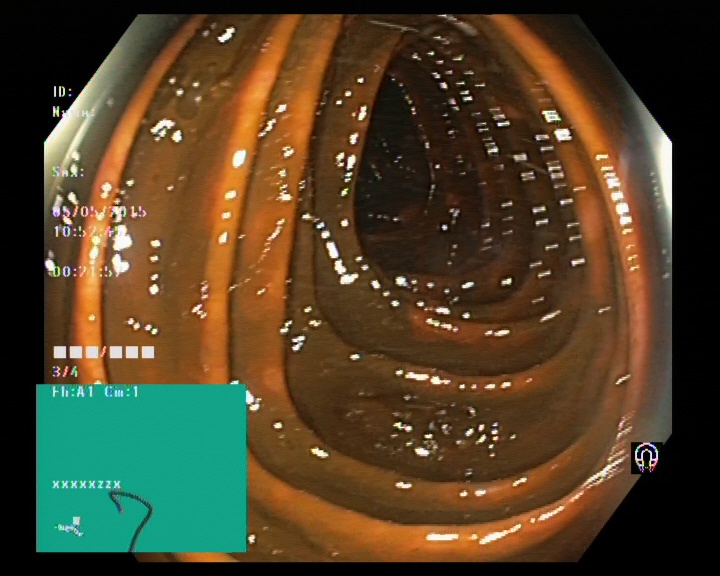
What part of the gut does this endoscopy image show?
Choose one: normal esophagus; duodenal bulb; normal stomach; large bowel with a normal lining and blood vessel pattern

large bowel with a normal lining and blood vessel pattern